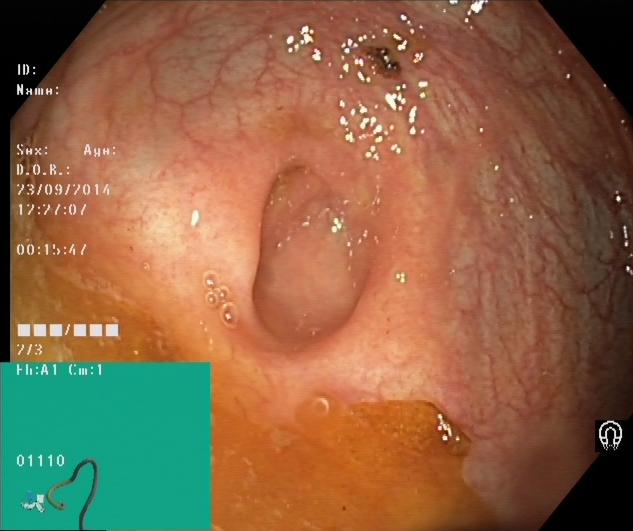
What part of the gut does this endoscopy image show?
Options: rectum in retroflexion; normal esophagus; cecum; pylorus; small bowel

cecum